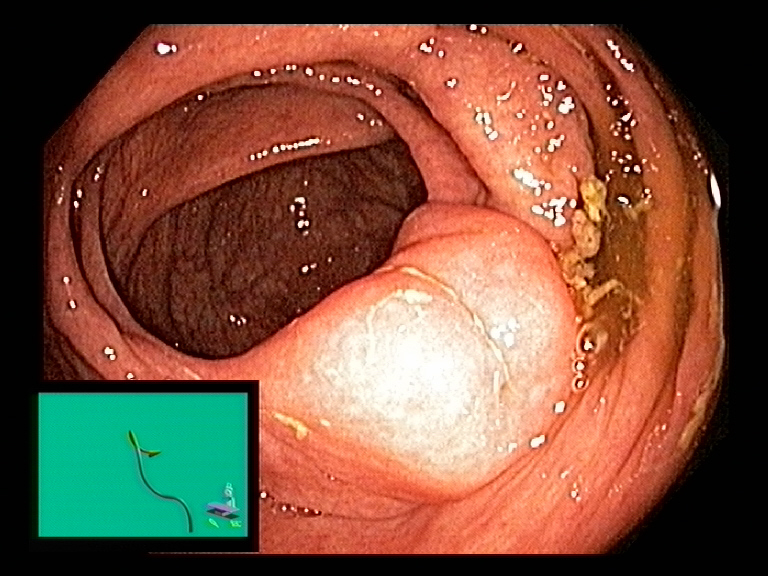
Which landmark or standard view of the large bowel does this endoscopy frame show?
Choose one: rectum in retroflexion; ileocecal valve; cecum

ileocecal valve